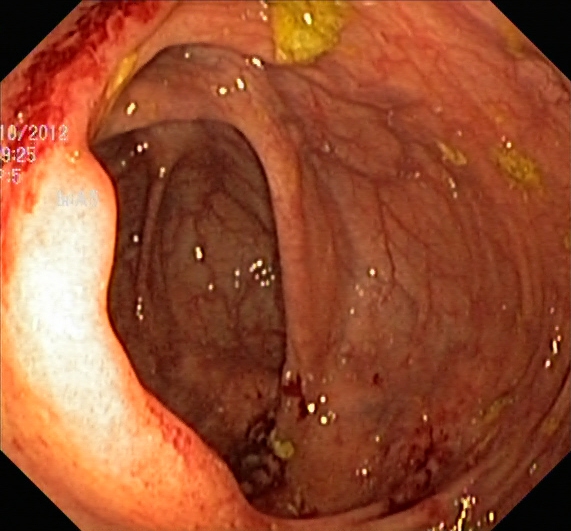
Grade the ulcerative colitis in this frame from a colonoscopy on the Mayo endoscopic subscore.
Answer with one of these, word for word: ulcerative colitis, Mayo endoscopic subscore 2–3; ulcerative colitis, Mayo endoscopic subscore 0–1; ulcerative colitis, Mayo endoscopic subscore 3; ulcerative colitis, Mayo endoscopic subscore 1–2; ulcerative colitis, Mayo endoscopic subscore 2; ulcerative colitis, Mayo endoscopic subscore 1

ulcerative colitis, Mayo endoscopic subscore 1